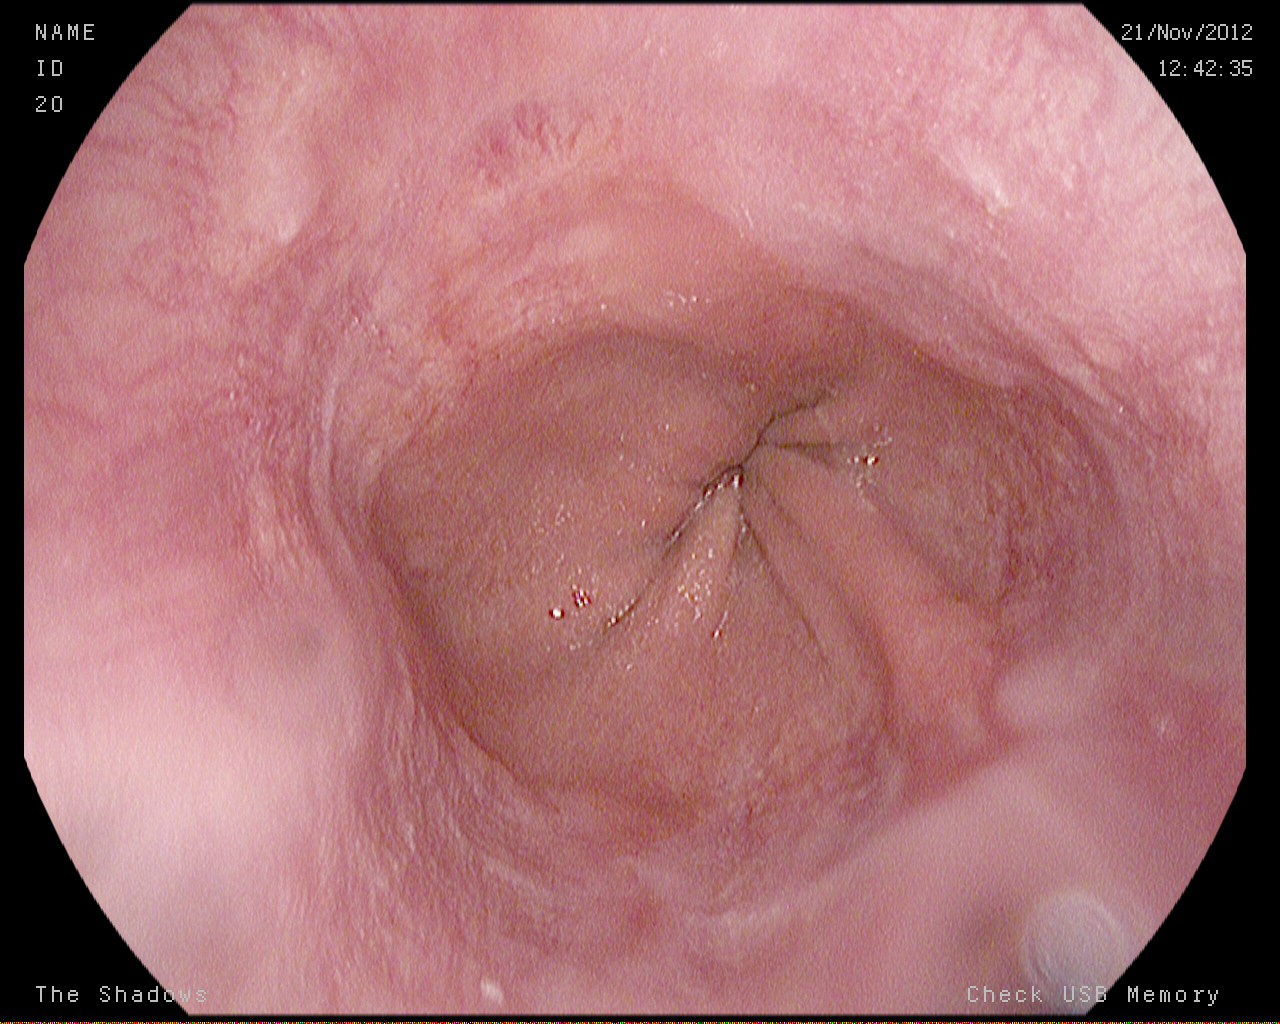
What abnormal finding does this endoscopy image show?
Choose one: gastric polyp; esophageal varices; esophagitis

esophagitis